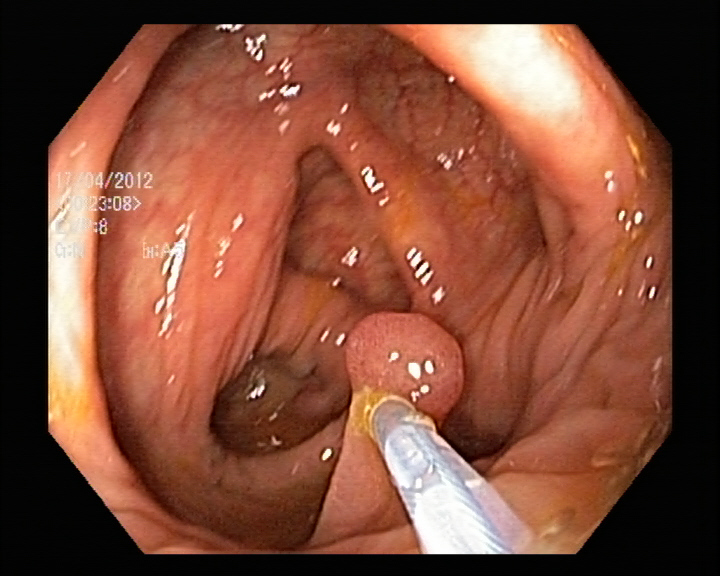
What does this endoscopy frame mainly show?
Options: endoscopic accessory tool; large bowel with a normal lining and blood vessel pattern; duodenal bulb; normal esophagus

endoscopic accessory tool